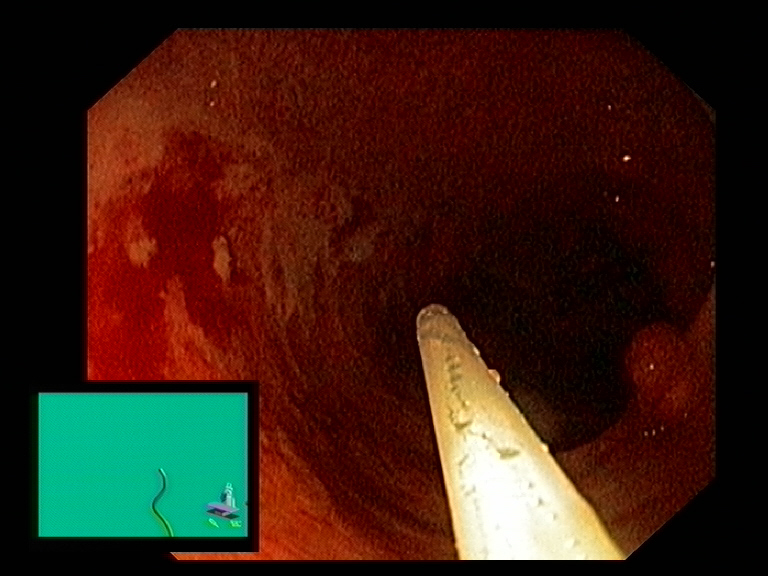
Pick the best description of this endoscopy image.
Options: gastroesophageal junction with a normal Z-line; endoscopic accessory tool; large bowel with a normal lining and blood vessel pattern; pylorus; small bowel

endoscopic accessory tool